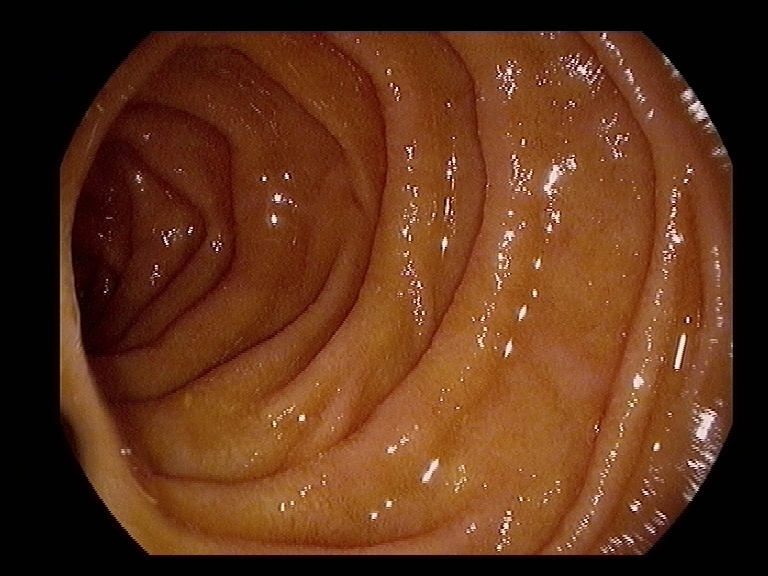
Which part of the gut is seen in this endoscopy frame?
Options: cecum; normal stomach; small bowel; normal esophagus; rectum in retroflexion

small bowel